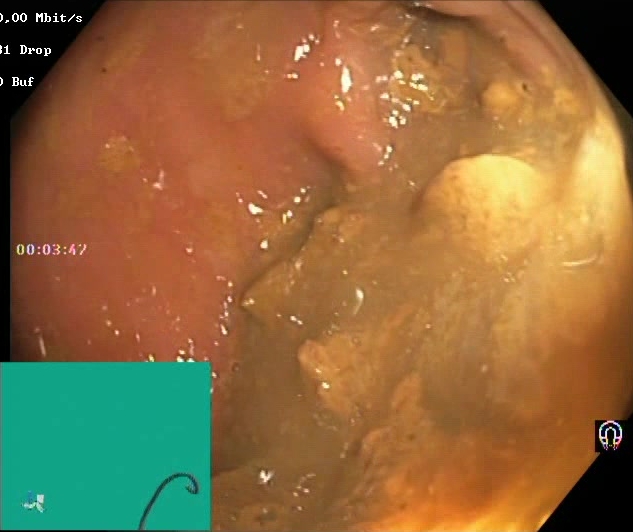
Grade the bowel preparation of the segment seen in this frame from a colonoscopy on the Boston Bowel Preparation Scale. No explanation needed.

Boston Bowel Preparation Scale score 0–1 (inadequate preparation)